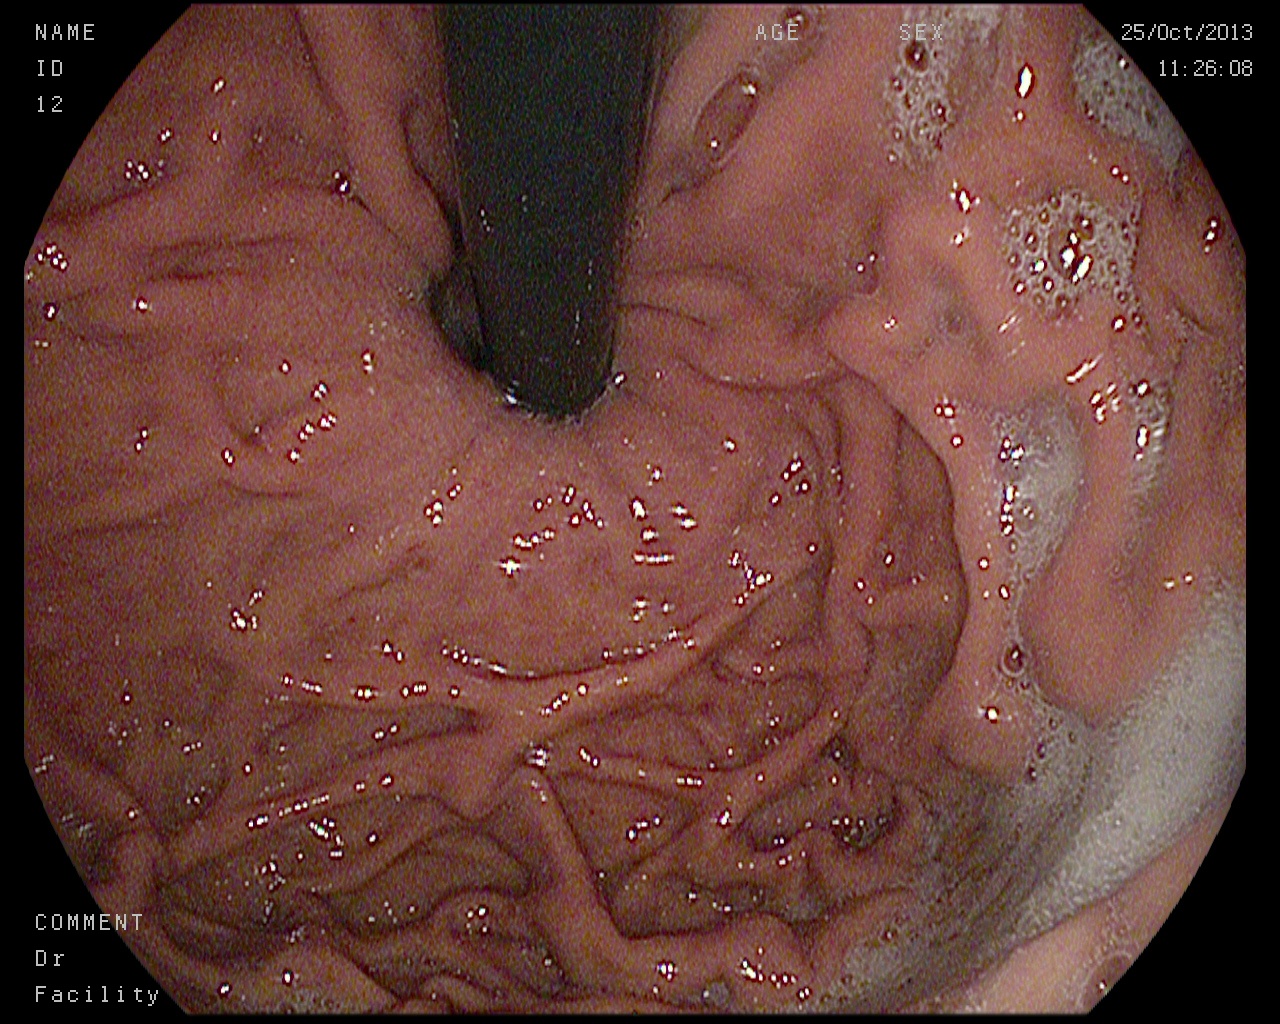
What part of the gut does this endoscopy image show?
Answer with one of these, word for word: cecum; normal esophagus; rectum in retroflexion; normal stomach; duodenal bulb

normal stomach